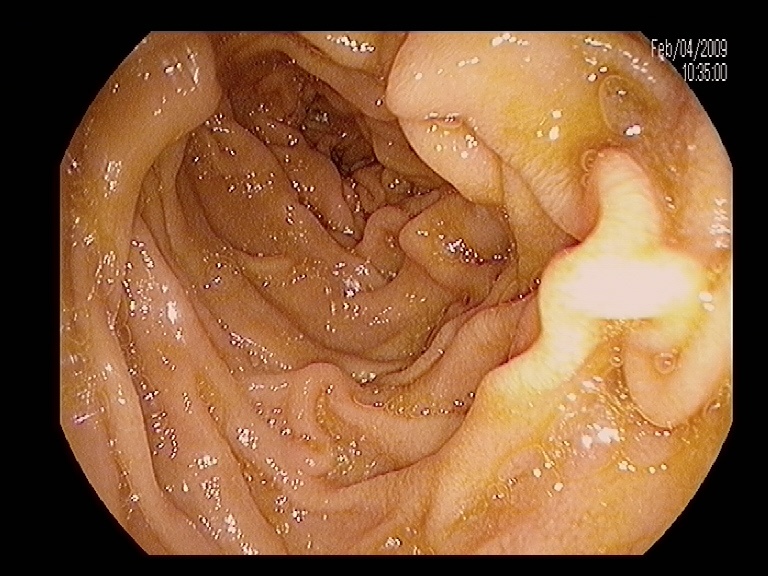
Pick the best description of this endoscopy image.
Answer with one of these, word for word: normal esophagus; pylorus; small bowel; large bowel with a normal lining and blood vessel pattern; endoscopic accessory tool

small bowel